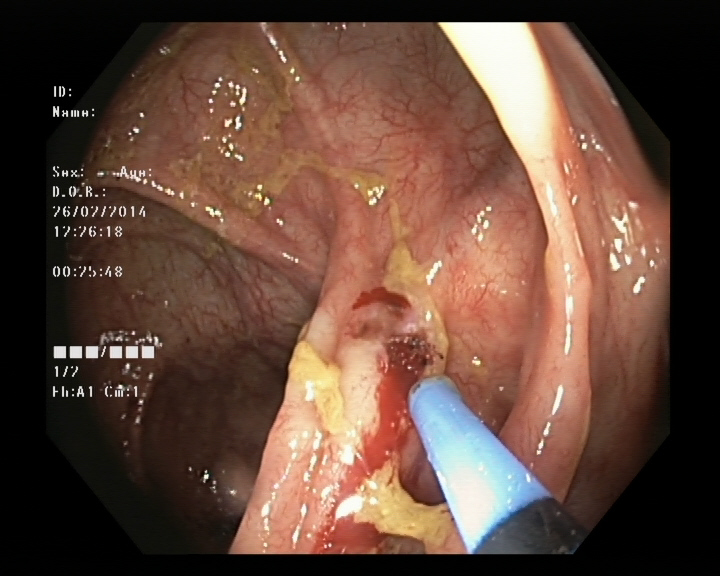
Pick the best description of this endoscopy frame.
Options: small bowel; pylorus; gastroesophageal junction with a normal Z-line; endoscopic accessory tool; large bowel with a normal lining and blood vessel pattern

endoscopic accessory tool